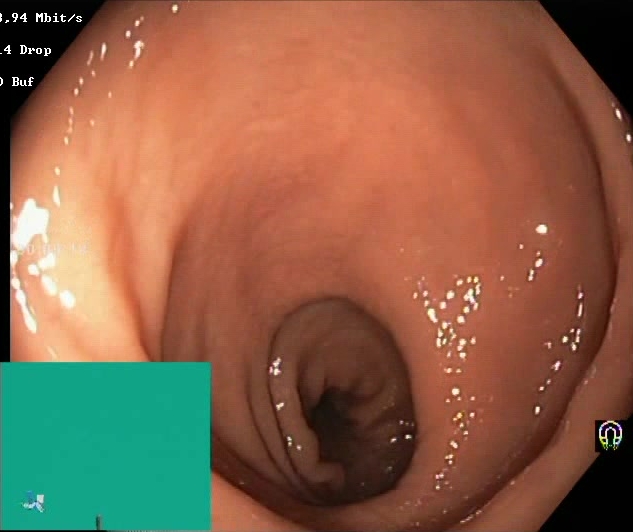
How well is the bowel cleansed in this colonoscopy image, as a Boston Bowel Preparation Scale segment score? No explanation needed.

Boston Bowel Preparation Scale score 2–3 (adequate preparation)